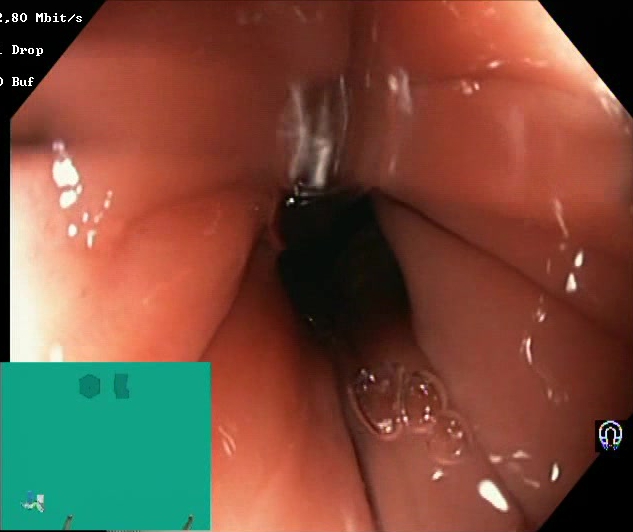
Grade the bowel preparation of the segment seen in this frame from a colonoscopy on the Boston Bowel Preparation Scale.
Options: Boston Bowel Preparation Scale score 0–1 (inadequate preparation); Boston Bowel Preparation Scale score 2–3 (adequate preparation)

Boston Bowel Preparation Scale score 2–3 (adequate preparation)